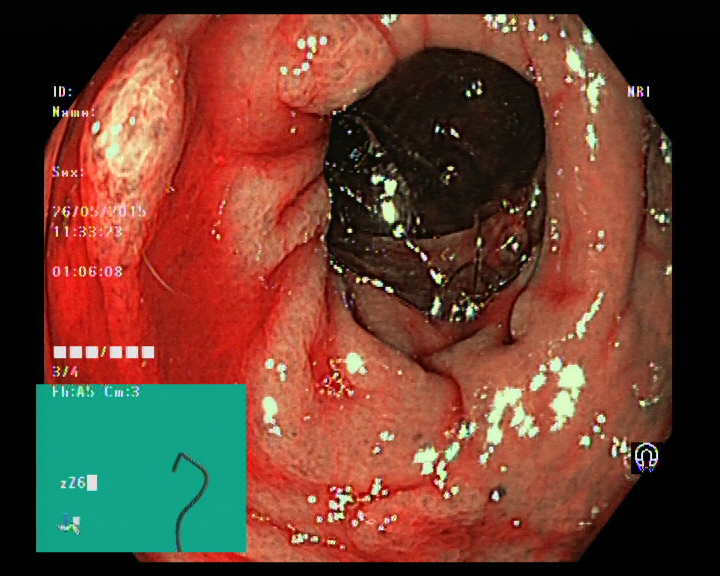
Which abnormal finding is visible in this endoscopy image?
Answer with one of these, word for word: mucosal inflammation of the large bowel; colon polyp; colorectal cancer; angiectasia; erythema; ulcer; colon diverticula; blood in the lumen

colon polyp